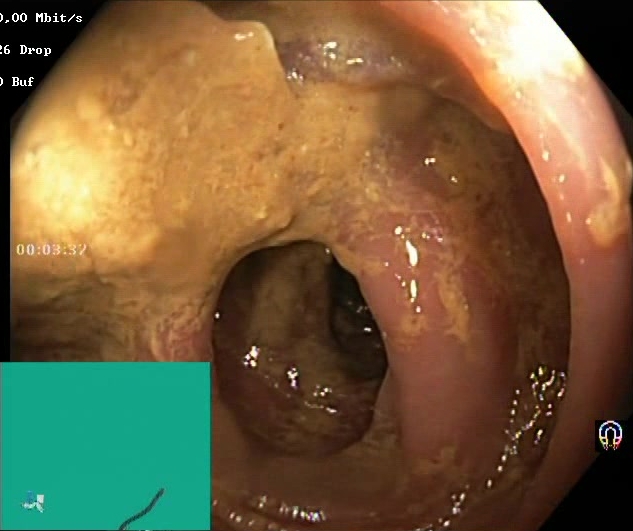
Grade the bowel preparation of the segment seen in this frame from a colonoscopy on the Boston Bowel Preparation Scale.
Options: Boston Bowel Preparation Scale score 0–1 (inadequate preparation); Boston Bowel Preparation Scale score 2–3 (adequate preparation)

Boston Bowel Preparation Scale score 0–1 (inadequate preparation)